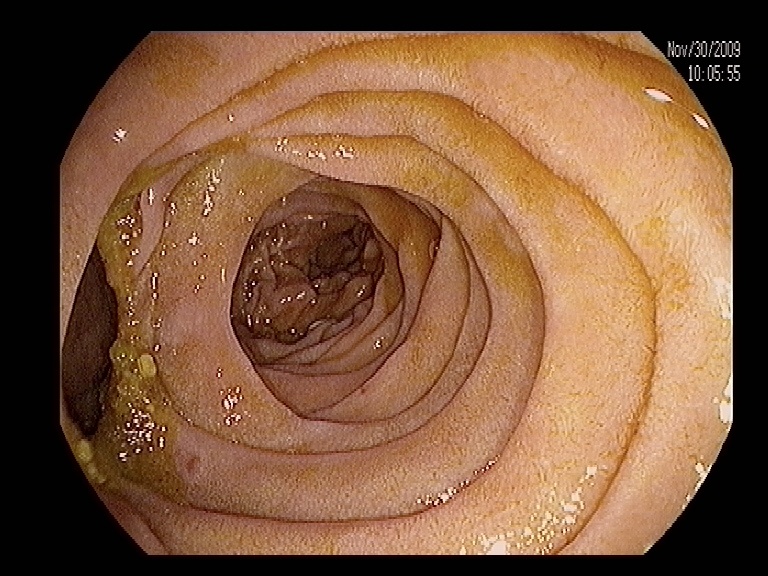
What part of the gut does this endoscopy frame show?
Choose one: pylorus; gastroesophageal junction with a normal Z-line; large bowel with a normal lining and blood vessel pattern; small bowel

small bowel